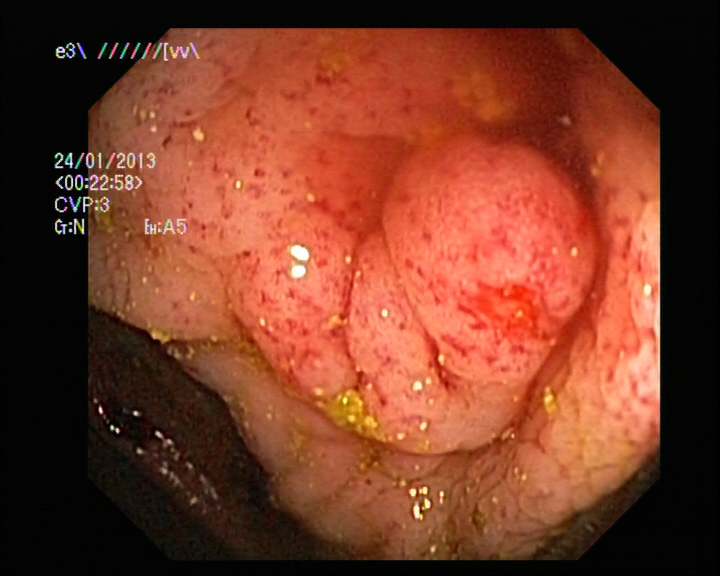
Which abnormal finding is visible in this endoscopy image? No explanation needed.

colon polyp